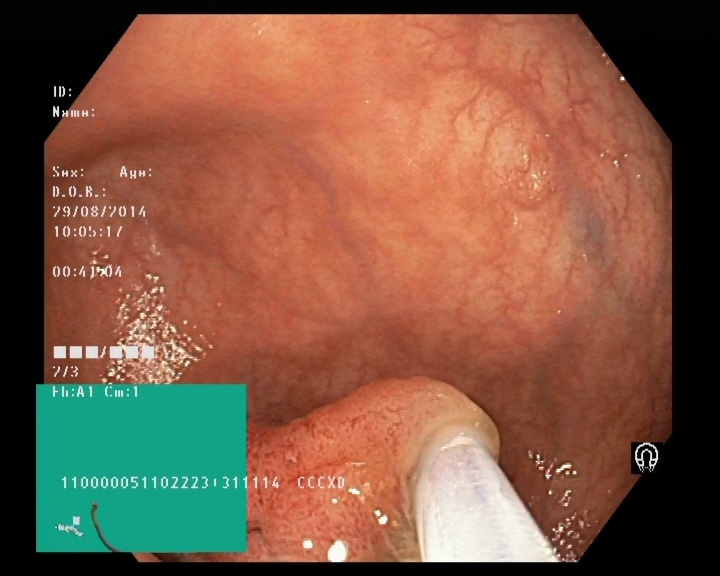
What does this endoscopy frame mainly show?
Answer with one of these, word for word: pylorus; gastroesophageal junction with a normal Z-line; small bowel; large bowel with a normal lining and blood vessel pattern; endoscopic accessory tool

endoscopic accessory tool